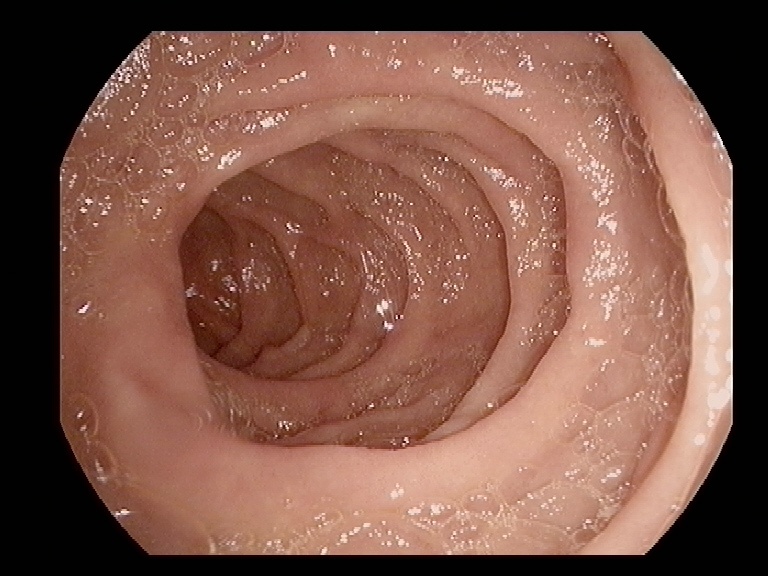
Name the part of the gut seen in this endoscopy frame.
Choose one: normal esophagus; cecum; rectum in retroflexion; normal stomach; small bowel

small bowel